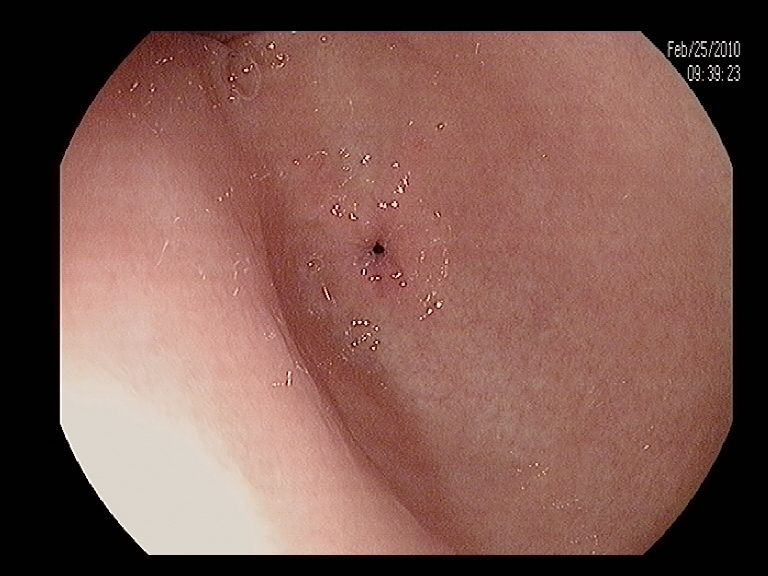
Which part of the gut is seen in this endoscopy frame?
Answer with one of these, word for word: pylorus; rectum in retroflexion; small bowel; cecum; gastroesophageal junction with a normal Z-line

pylorus